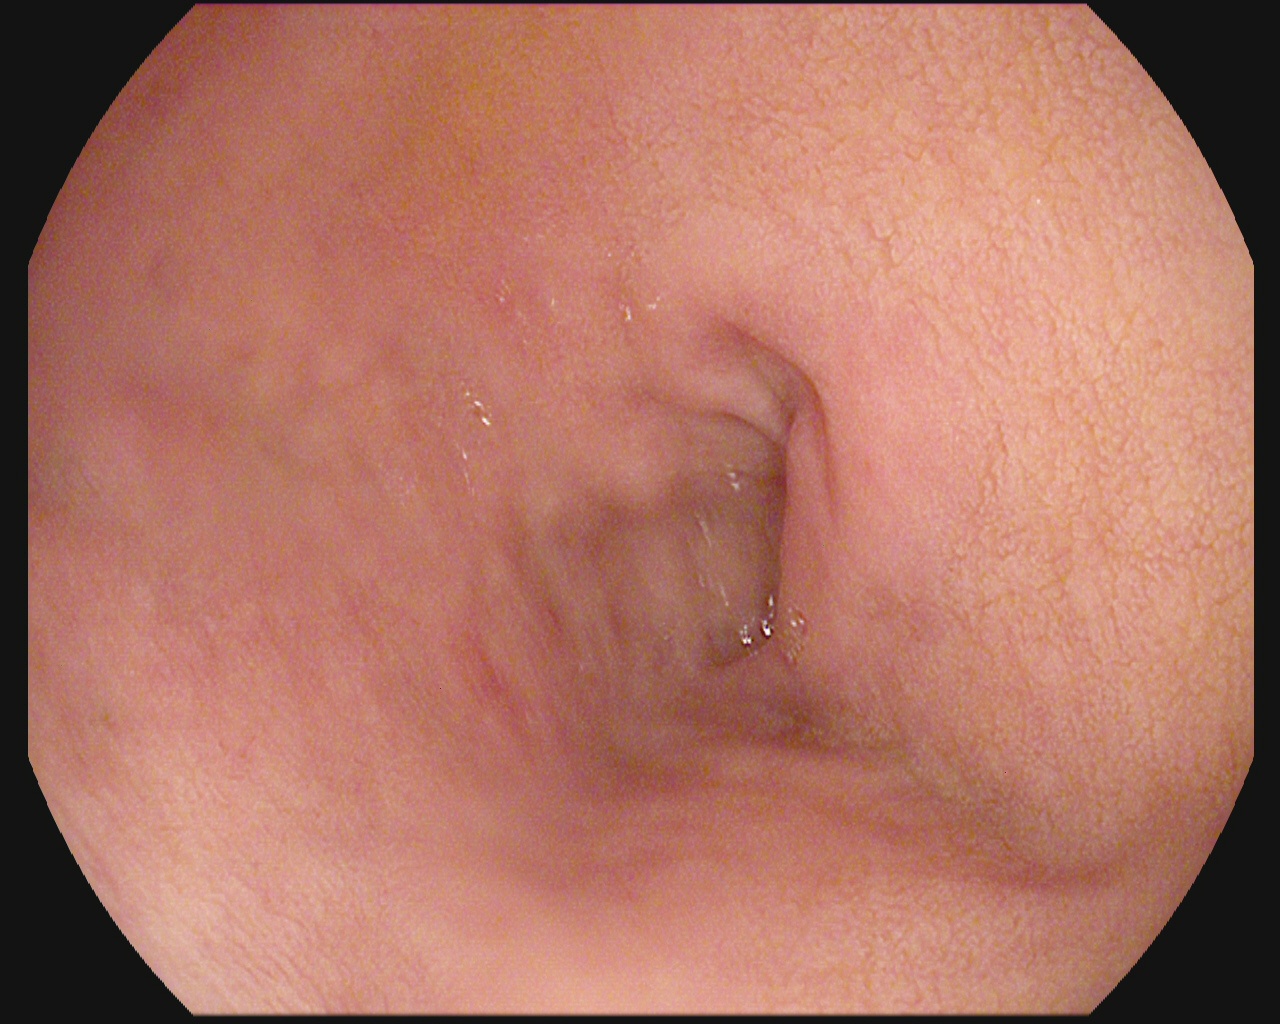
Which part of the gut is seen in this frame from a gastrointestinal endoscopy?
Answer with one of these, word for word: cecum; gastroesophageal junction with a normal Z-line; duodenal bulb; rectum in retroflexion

duodenal bulb